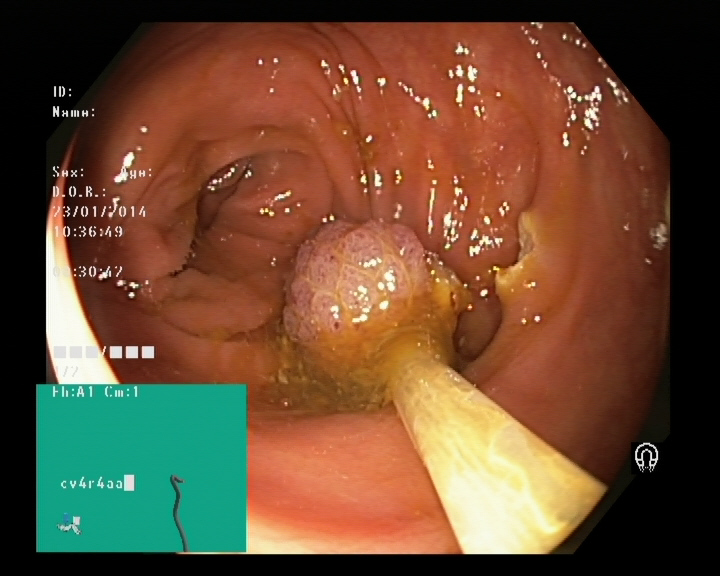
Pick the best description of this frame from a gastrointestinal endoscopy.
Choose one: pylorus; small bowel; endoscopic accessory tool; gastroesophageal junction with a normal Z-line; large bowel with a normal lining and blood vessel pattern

endoscopic accessory tool